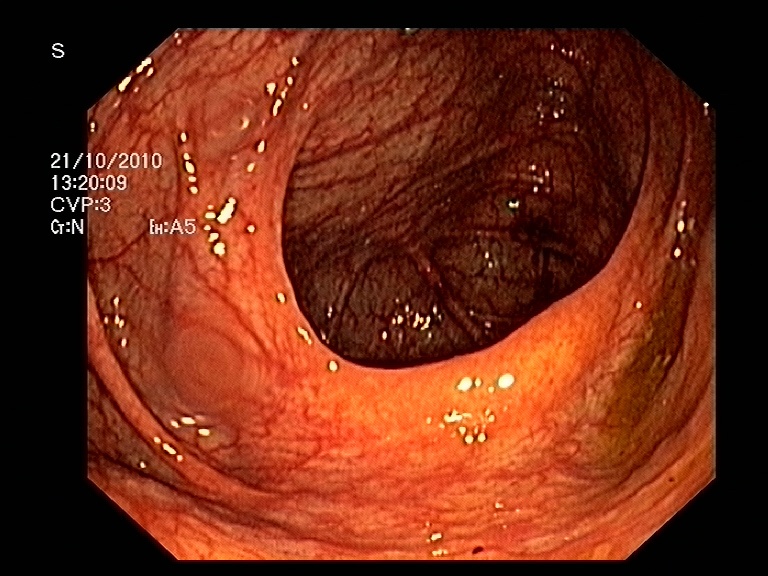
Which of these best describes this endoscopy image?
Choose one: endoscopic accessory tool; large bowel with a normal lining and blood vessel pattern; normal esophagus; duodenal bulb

large bowel with a normal lining and blood vessel pattern